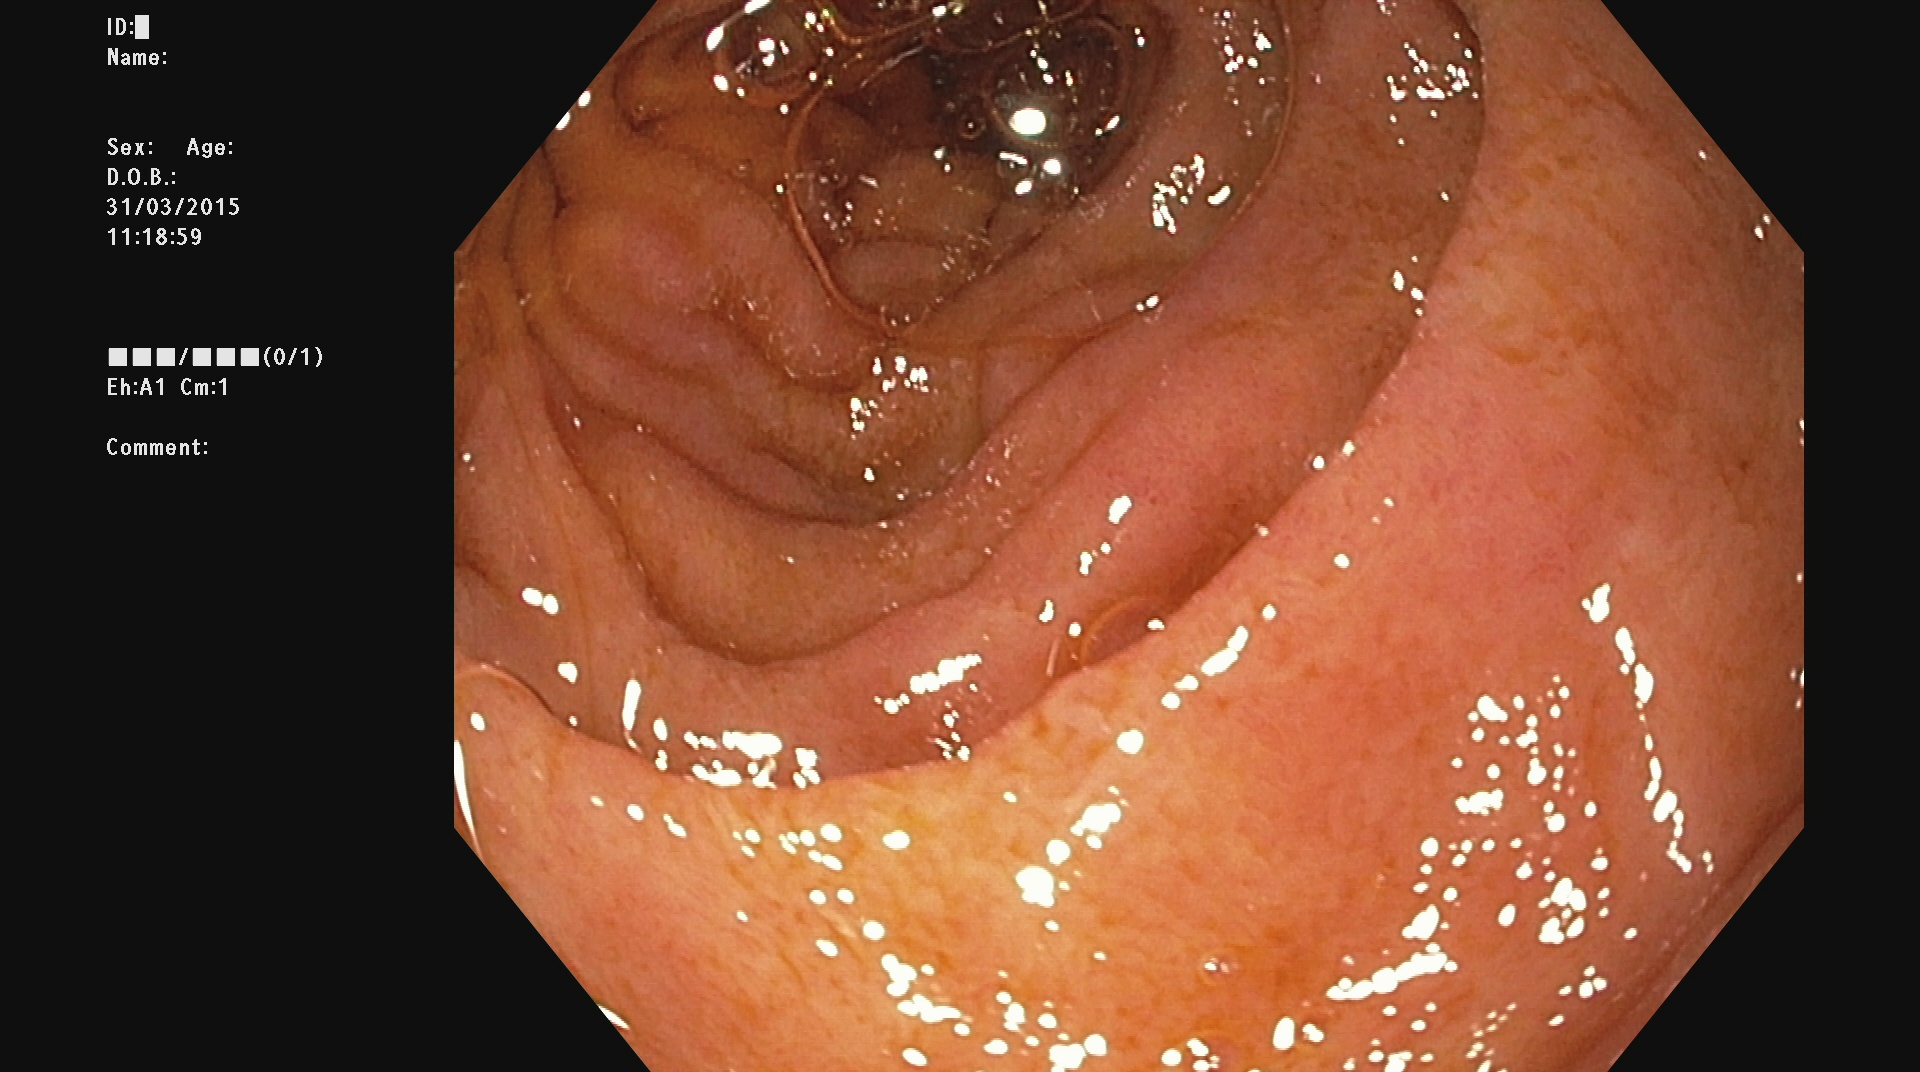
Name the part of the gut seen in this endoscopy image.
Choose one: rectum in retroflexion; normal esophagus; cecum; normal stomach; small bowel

small bowel